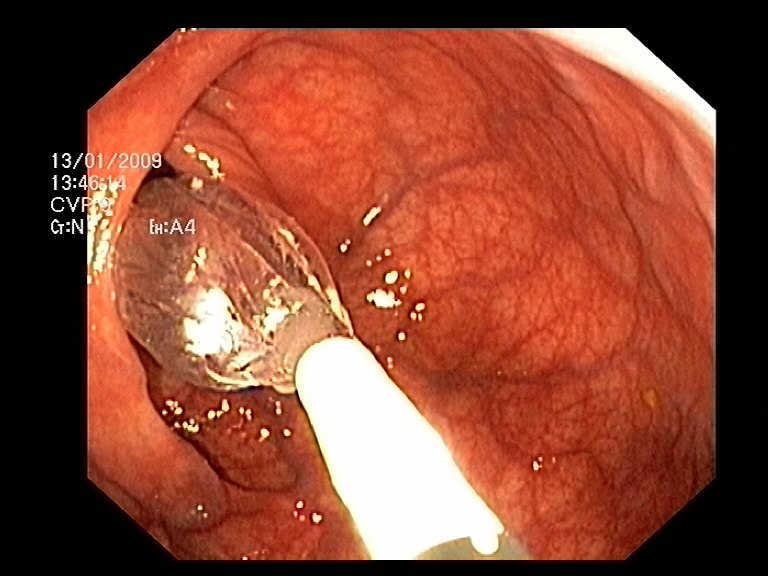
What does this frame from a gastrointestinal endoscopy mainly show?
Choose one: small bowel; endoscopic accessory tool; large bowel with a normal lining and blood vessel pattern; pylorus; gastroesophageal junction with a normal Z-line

endoscopic accessory tool